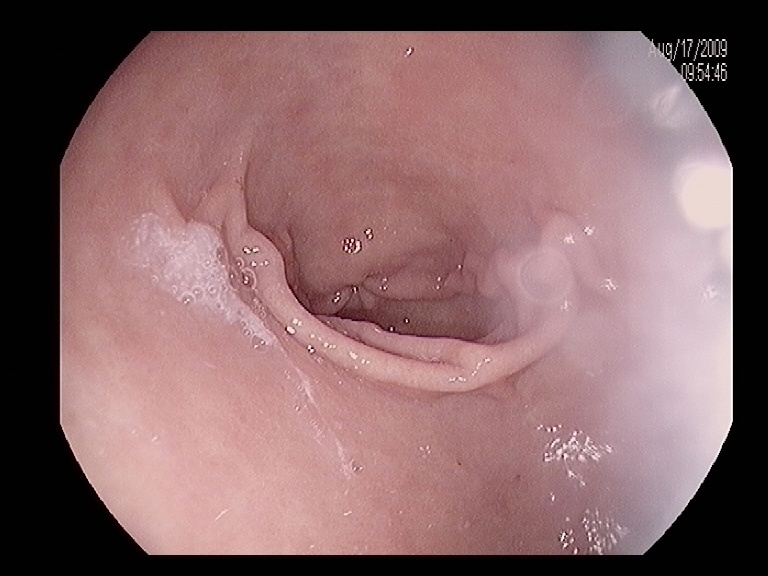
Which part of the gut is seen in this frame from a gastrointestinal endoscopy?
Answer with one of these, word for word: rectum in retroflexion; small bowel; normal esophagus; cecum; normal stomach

normal stomach